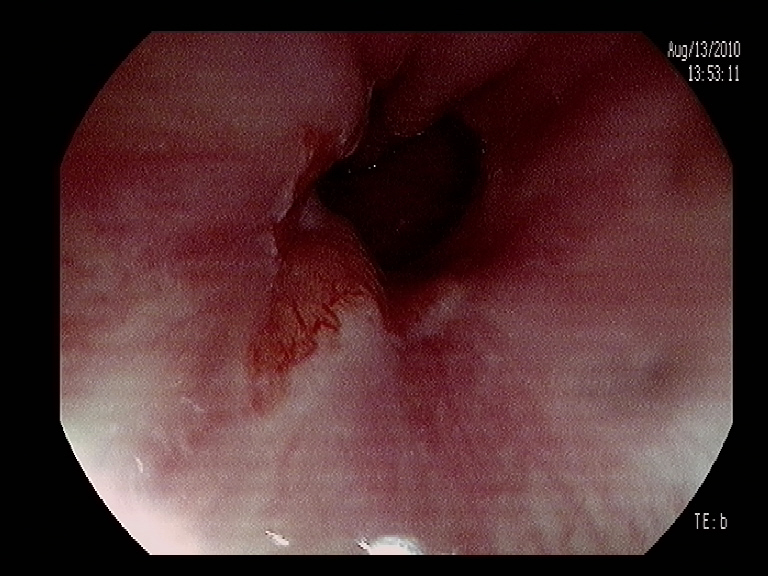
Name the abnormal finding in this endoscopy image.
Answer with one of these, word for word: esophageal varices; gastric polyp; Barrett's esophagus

Barrett's esophagus